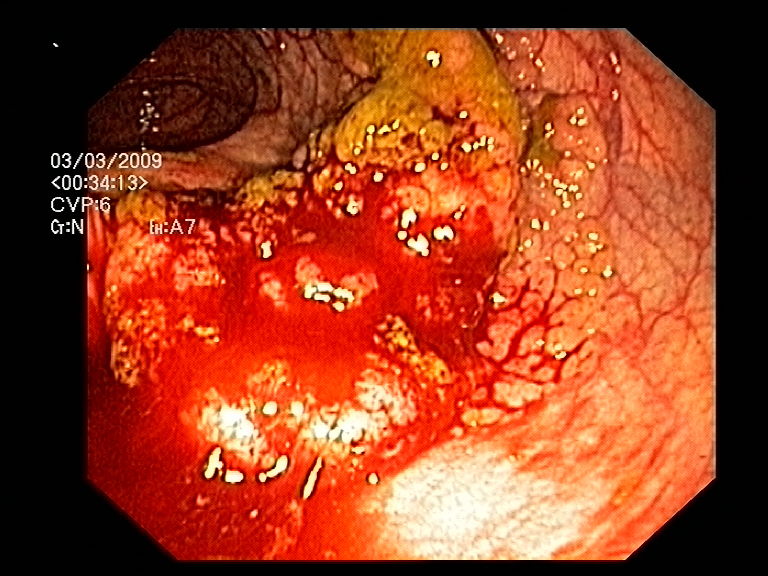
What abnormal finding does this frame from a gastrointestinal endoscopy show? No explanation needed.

blood in the lumen